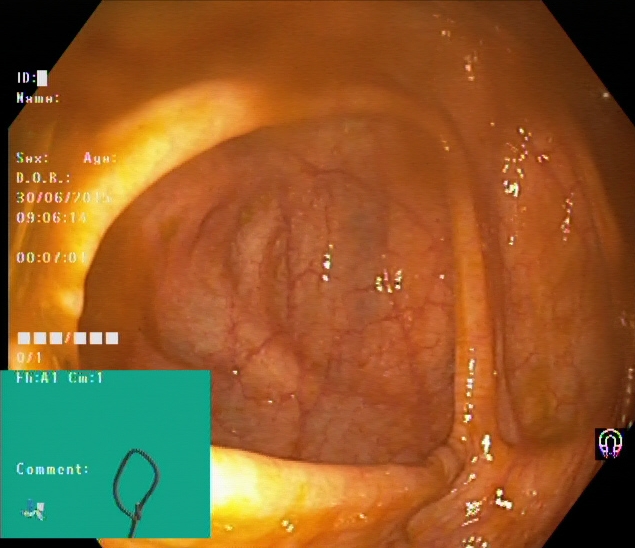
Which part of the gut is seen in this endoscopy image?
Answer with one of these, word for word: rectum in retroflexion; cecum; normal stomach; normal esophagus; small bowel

cecum